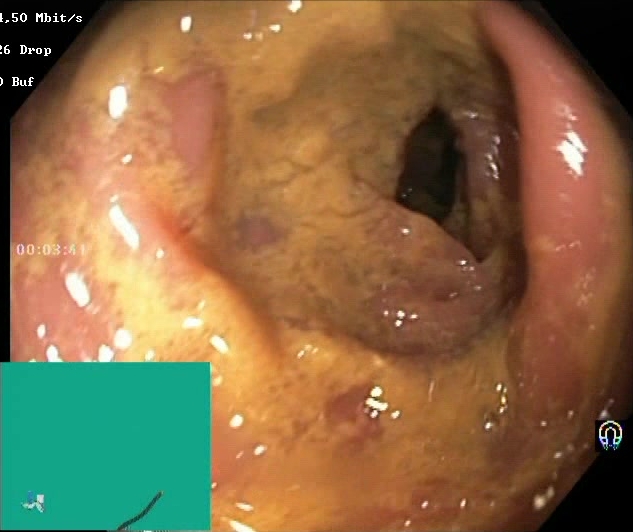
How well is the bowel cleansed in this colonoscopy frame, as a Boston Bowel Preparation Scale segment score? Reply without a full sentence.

Boston Bowel Preparation Scale score 0–1 (inadequate preparation)